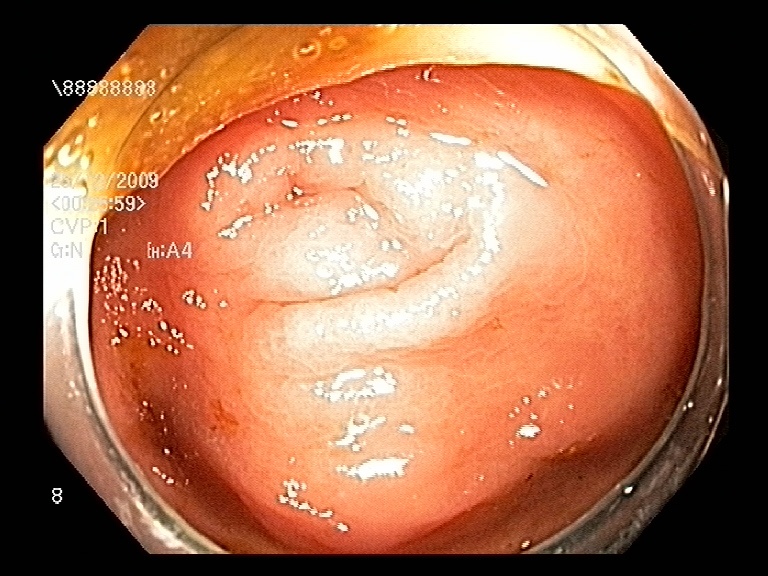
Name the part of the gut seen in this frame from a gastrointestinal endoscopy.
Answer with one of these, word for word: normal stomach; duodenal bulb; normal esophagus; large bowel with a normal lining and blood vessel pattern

large bowel with a normal lining and blood vessel pattern